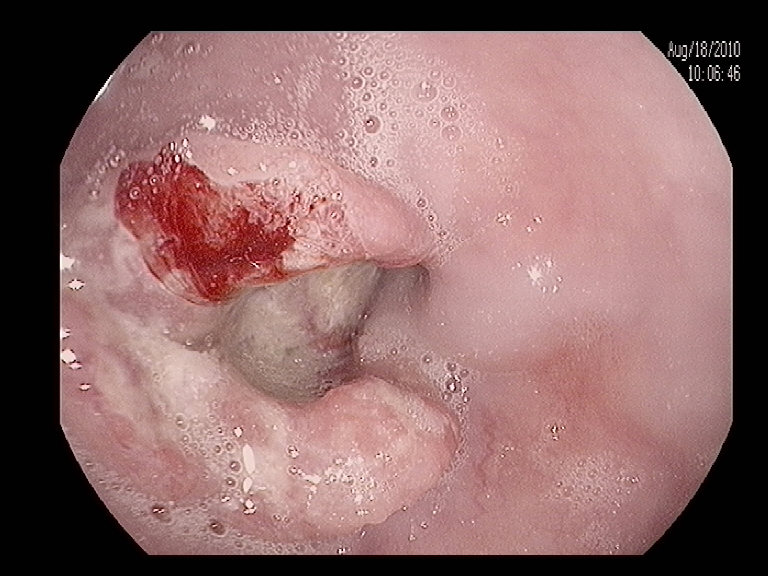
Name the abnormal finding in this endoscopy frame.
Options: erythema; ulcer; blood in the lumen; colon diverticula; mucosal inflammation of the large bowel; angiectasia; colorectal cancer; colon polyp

blood in the lumen